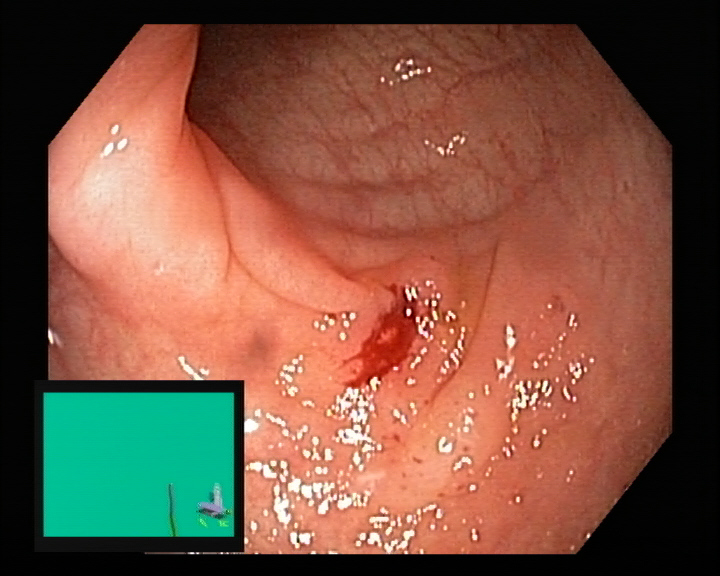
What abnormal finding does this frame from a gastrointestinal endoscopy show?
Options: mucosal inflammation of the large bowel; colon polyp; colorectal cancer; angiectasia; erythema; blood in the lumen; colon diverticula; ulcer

blood in the lumen